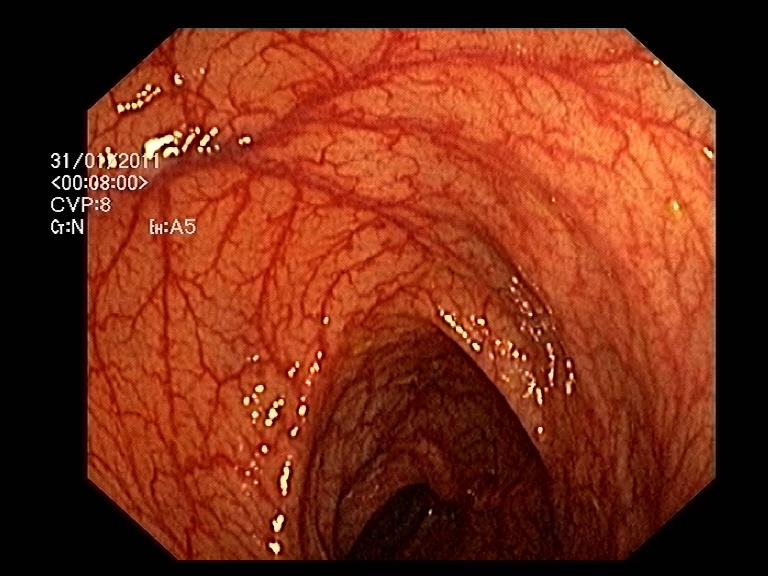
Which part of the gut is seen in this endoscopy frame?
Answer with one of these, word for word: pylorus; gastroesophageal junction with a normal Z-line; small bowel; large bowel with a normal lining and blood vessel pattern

large bowel with a normal lining and blood vessel pattern